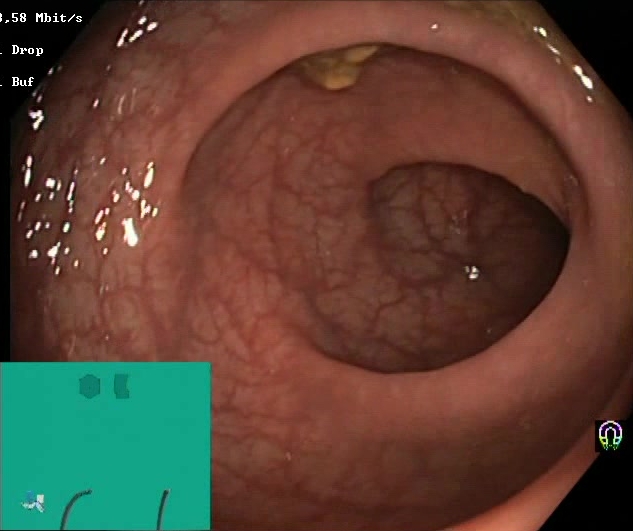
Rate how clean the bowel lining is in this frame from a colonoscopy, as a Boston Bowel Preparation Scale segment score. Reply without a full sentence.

Boston Bowel Preparation Scale score 2–3 (adequate preparation)